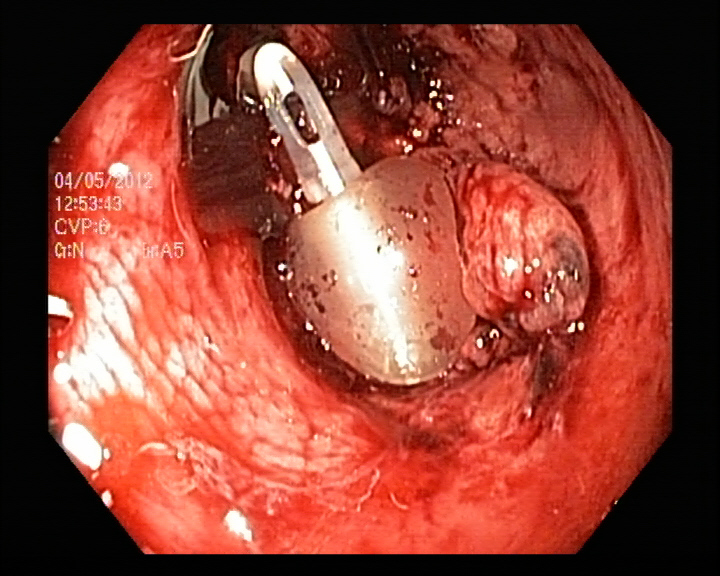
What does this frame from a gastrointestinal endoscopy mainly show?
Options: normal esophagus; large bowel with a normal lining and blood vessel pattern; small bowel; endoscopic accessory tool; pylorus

endoscopic accessory tool